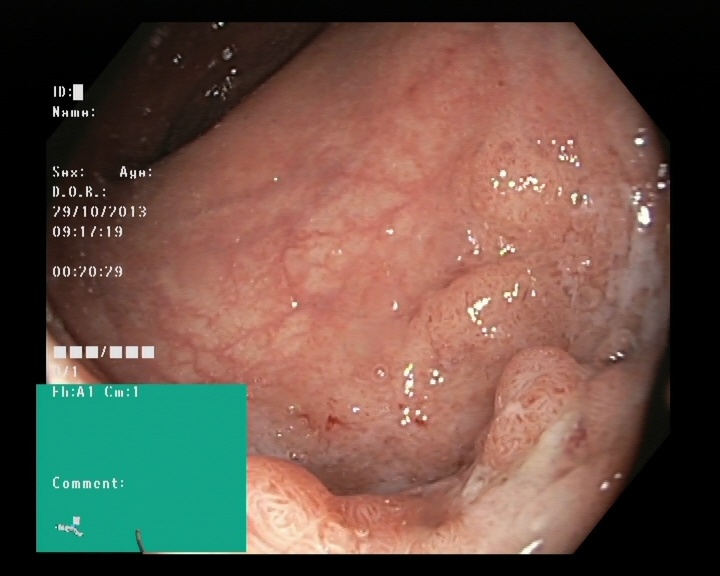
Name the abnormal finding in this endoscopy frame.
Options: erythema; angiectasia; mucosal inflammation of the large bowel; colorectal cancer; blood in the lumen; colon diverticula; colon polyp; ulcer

colon polyp